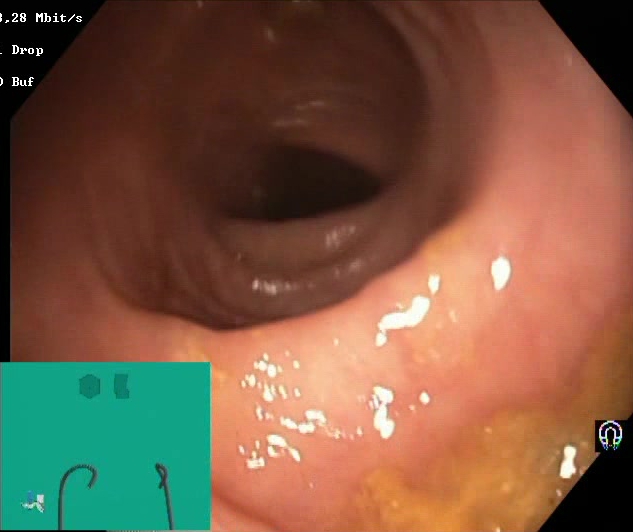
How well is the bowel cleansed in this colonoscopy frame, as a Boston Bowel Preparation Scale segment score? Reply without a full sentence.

Boston Bowel Preparation Scale score 2–3 (adequate preparation)